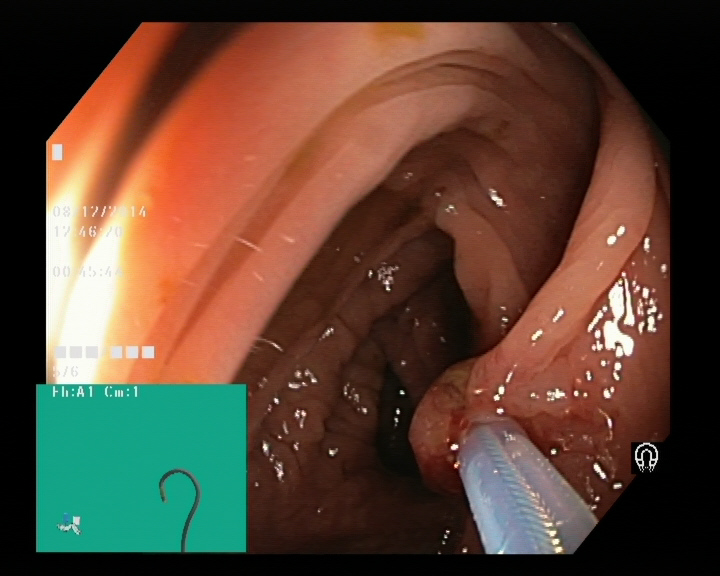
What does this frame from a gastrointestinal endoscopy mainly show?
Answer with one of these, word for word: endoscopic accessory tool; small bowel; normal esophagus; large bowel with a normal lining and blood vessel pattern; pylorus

endoscopic accessory tool